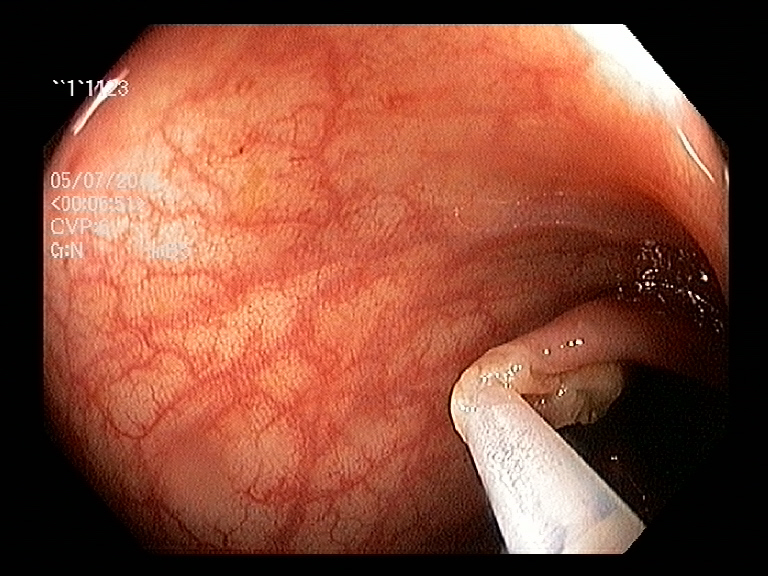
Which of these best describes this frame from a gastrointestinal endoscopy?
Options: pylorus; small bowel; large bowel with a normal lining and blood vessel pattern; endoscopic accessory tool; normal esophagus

endoscopic accessory tool